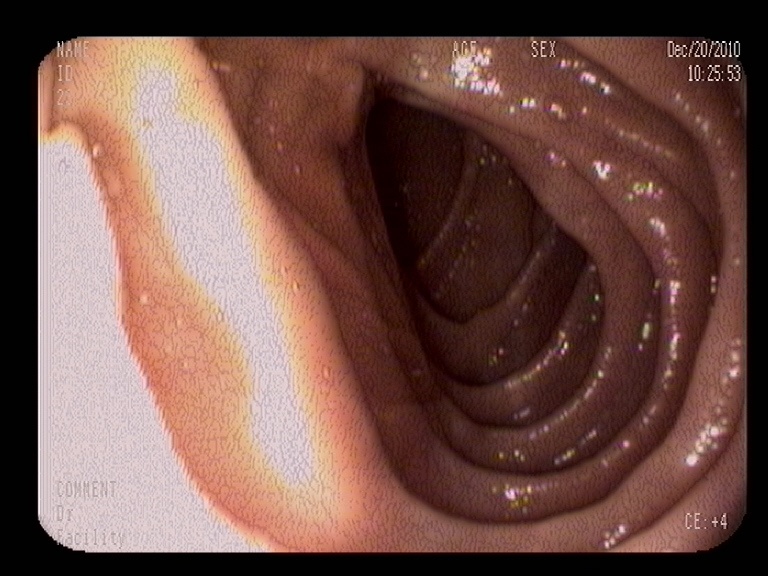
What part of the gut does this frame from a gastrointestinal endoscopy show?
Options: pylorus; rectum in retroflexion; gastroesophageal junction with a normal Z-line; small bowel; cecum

small bowel